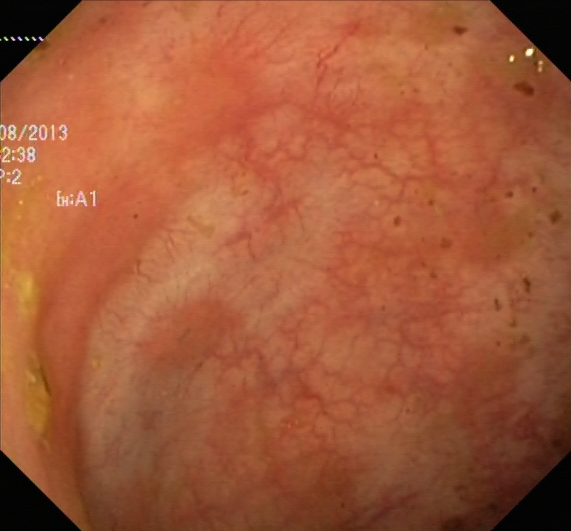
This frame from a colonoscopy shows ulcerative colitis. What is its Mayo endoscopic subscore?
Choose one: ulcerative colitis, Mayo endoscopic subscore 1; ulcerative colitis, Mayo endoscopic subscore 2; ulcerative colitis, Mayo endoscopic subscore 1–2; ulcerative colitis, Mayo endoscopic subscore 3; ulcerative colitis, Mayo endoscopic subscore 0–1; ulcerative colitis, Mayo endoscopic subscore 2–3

ulcerative colitis, Mayo endoscopic subscore 0–1